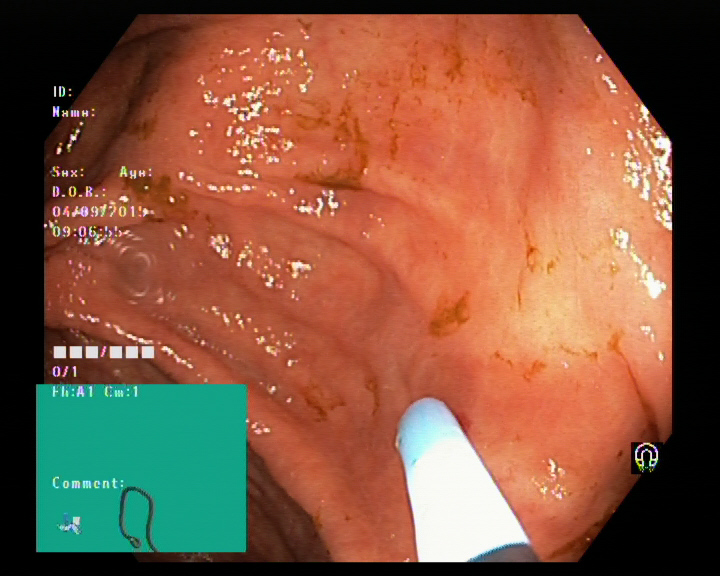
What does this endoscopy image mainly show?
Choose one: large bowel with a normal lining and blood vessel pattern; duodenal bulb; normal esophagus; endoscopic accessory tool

endoscopic accessory tool